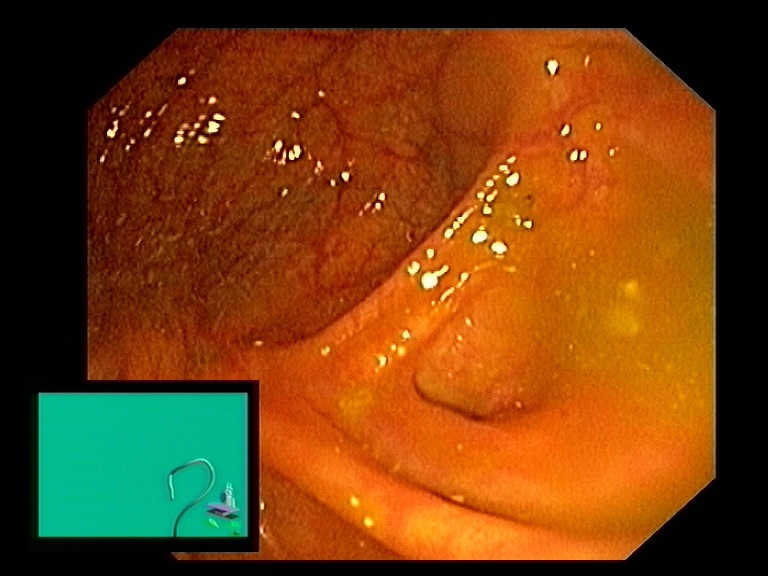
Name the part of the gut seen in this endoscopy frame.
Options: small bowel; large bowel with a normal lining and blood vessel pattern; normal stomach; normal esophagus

large bowel with a normal lining and blood vessel pattern